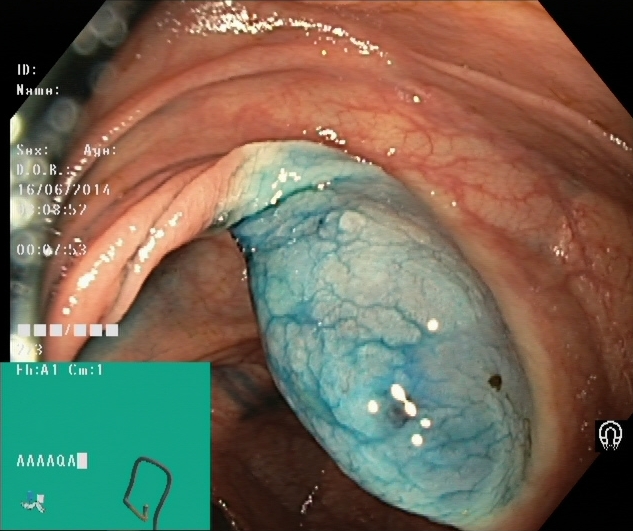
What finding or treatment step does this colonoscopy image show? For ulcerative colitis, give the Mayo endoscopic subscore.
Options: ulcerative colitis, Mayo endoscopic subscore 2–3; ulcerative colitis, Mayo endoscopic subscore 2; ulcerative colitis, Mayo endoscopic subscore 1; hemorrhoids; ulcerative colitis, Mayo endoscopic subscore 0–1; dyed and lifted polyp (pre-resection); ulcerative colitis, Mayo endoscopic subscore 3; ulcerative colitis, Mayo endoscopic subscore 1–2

dyed and lifted polyp (pre-resection)